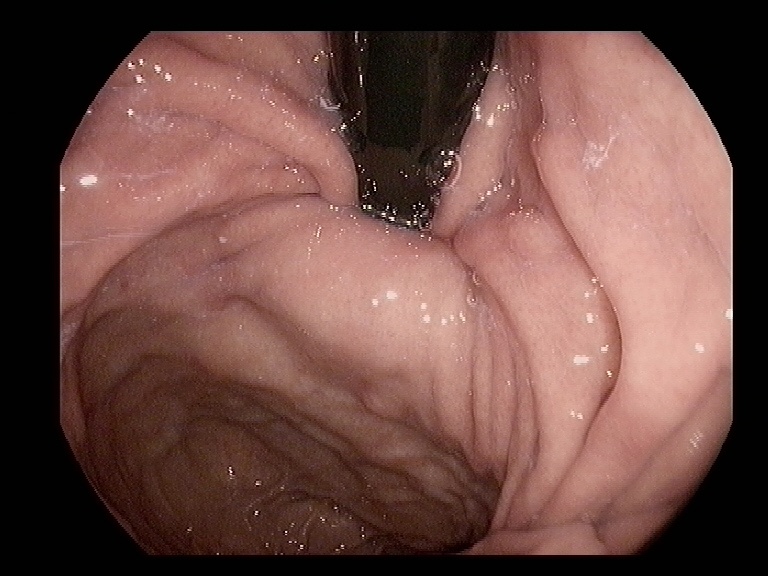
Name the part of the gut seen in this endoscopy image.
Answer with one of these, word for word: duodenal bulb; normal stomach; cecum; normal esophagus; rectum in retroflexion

normal stomach